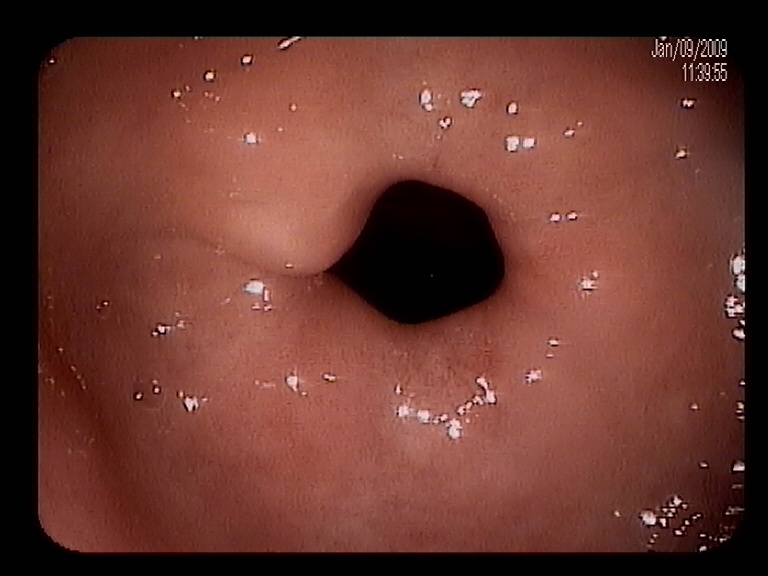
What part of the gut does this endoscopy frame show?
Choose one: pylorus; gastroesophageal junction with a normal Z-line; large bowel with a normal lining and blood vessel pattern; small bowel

pylorus